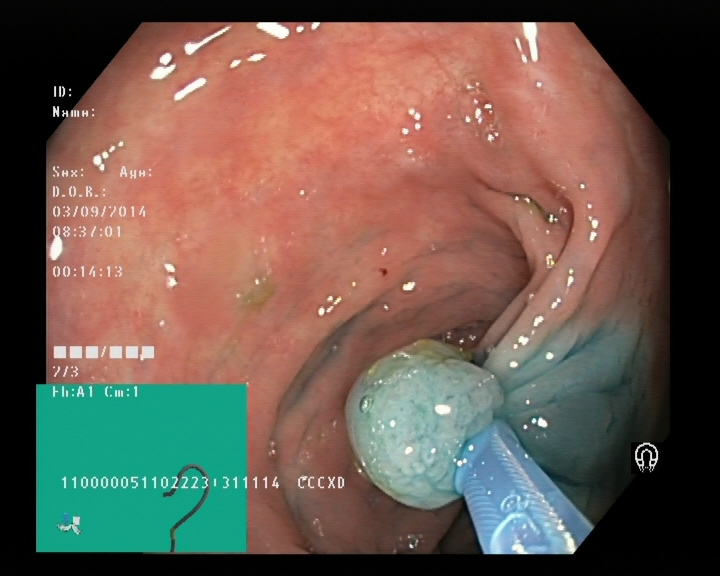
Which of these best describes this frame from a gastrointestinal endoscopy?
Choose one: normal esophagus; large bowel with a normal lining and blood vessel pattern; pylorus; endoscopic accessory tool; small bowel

endoscopic accessory tool